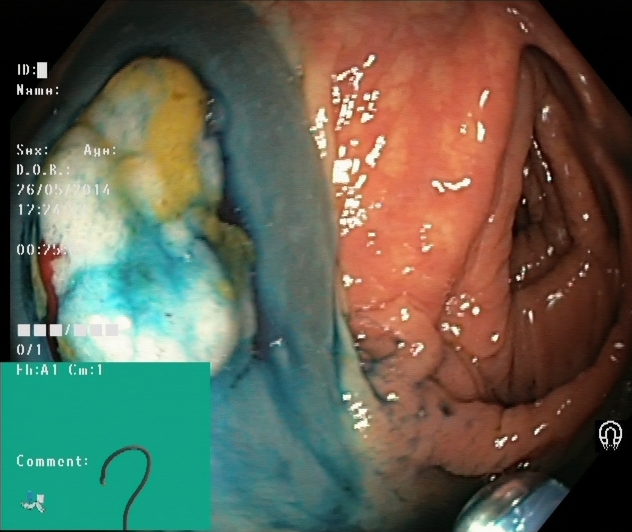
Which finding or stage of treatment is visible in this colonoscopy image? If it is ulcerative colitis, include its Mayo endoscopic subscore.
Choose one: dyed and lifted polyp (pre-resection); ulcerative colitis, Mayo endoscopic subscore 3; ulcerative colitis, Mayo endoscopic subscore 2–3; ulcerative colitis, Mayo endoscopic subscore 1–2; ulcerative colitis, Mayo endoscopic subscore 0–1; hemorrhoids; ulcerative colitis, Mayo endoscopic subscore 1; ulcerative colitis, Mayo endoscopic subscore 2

dyed and lifted polyp (pre-resection)